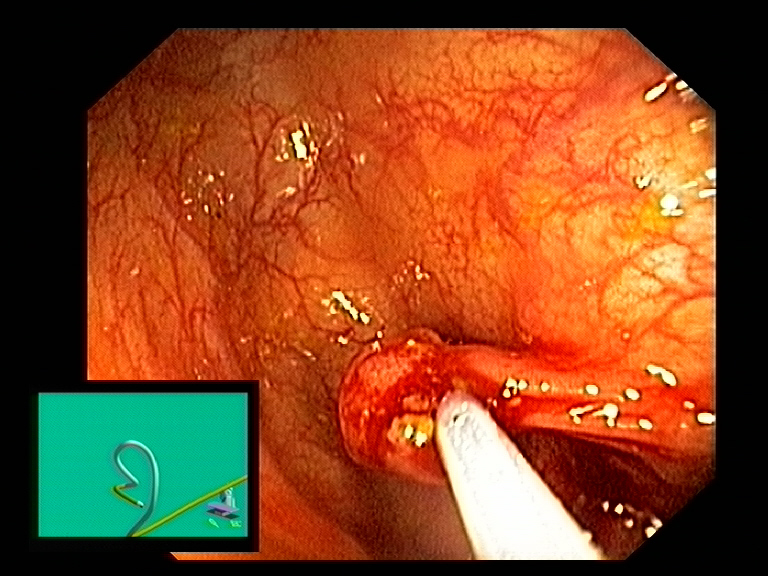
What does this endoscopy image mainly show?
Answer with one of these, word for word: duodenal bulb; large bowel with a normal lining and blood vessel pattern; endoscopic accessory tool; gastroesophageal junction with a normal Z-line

endoscopic accessory tool